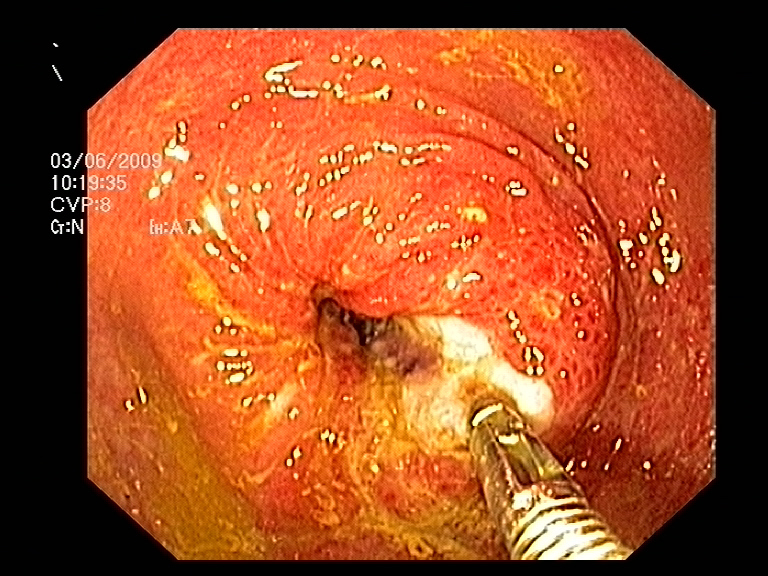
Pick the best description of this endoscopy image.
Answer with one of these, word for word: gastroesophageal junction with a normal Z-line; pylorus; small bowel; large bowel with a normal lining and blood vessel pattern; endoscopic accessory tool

endoscopic accessory tool